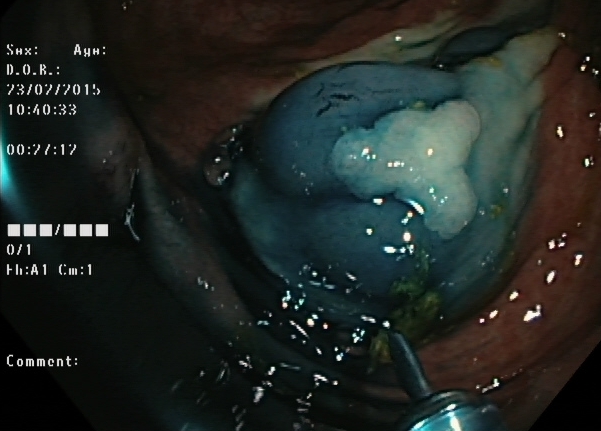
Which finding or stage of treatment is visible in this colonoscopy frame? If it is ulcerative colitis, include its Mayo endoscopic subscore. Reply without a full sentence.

dyed and lifted polyp (pre-resection)